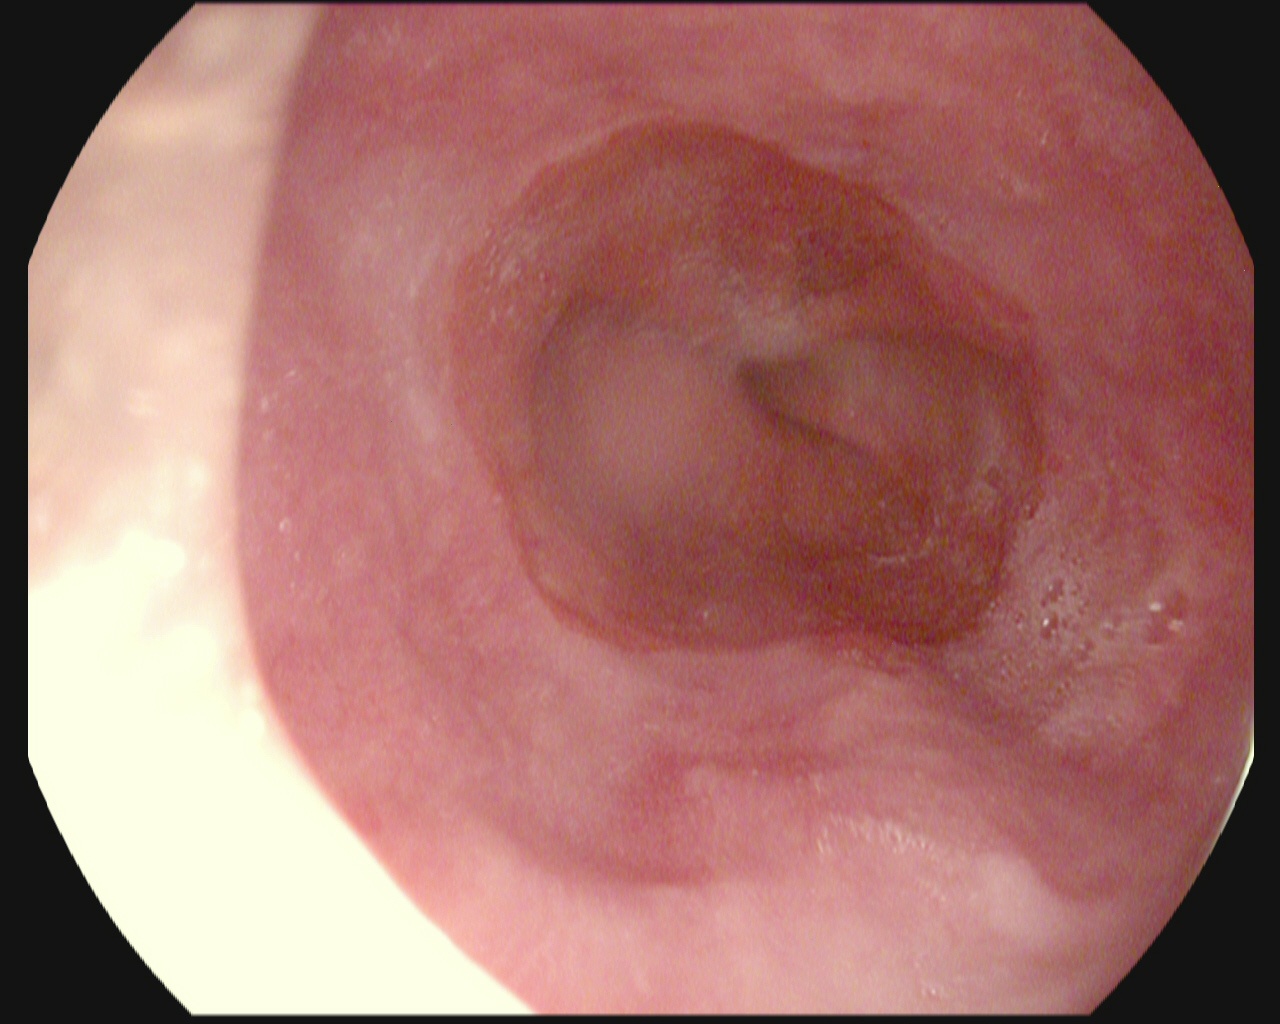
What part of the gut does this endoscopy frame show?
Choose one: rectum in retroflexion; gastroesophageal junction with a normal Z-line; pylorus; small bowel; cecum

gastroesophageal junction with a normal Z-line